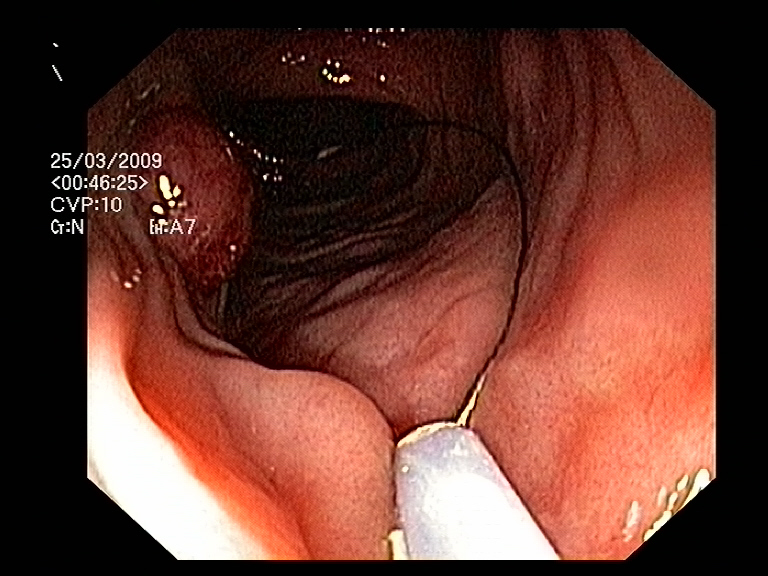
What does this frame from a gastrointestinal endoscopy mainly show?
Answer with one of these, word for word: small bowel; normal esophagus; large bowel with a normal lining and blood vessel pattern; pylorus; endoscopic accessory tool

endoscopic accessory tool